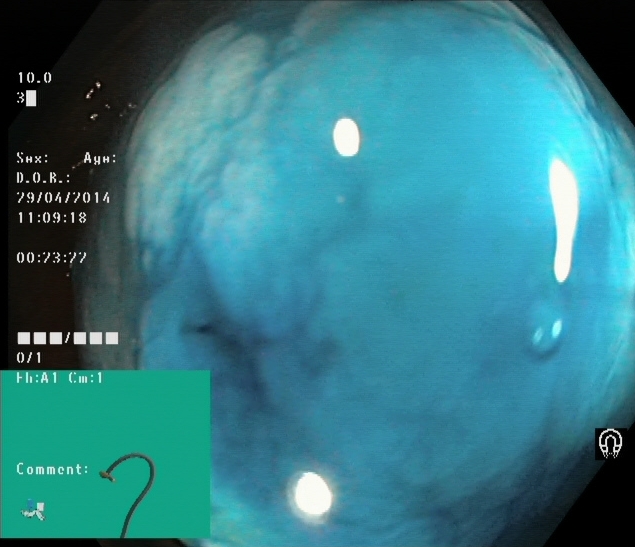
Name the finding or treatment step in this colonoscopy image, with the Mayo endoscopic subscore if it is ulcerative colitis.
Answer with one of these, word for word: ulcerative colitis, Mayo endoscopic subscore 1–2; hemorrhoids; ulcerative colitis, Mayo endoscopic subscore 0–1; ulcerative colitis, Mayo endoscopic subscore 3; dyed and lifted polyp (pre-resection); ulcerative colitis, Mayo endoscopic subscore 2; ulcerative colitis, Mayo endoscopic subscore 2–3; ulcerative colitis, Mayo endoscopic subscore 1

dyed and lifted polyp (pre-resection)